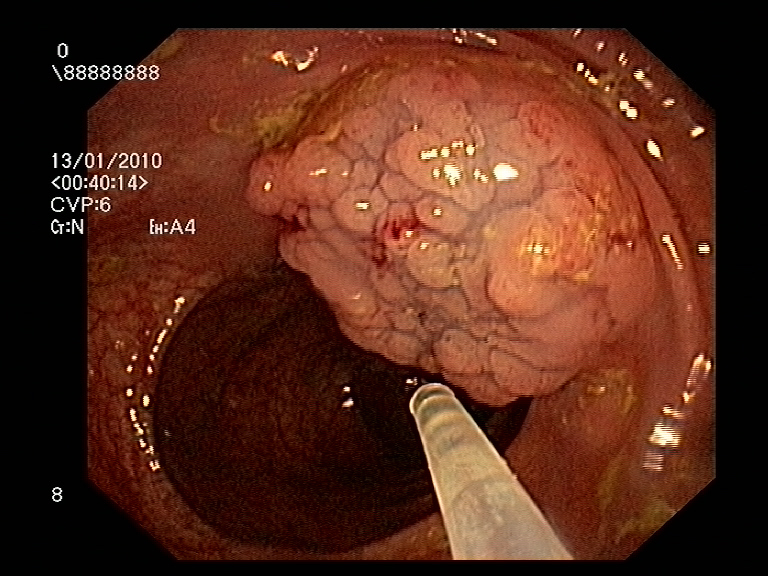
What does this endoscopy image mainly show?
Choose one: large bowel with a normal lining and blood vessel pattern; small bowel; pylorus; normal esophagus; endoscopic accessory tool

endoscopic accessory tool